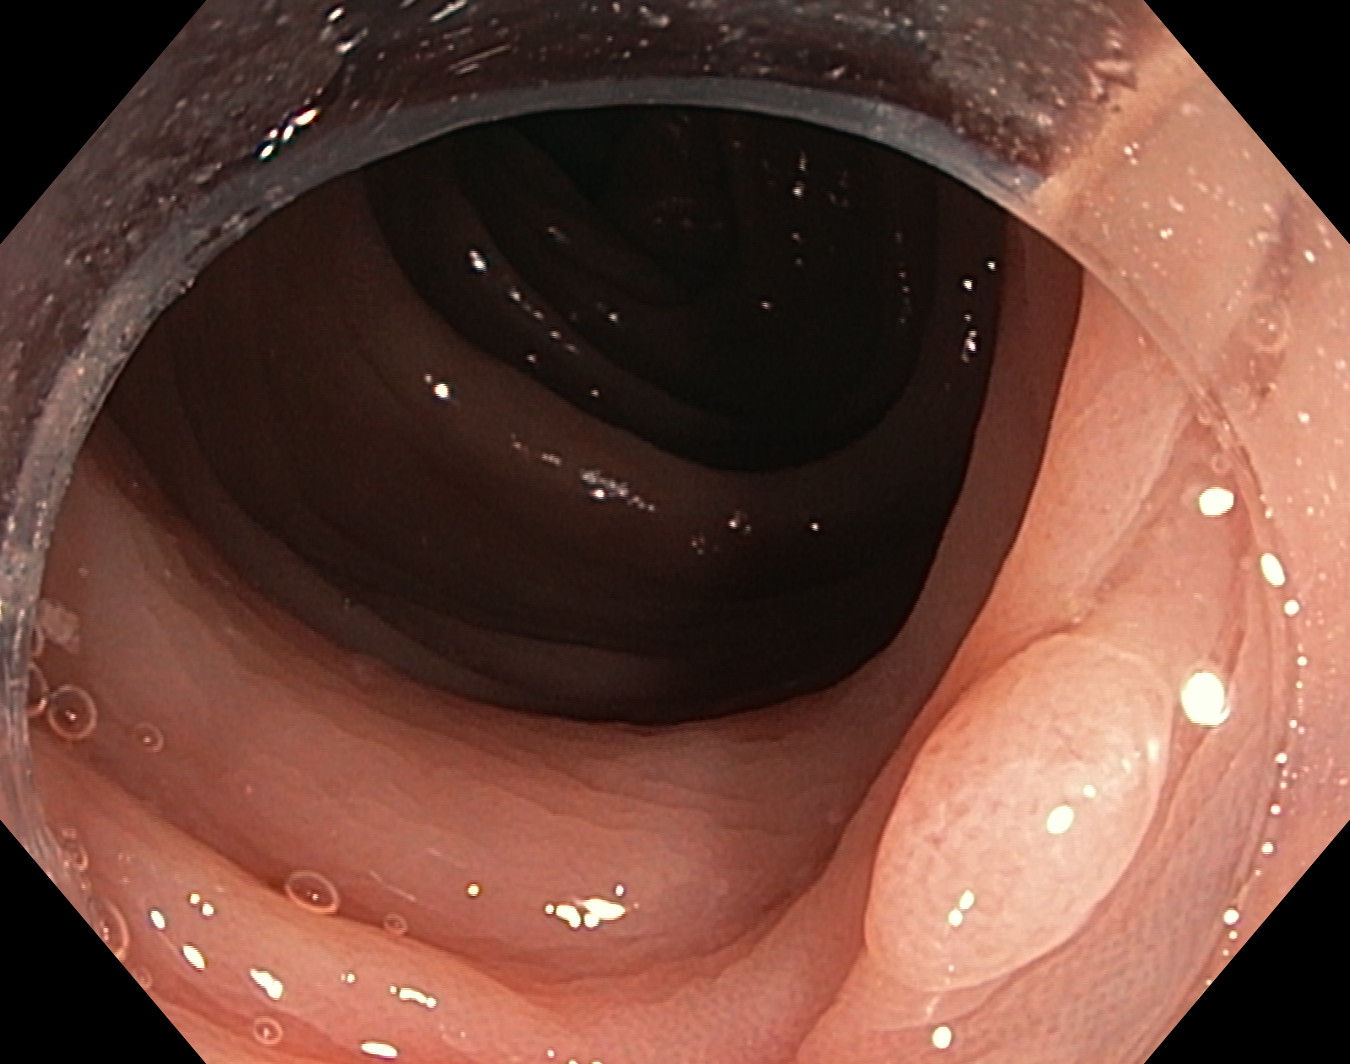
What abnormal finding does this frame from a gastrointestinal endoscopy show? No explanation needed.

colon polyp